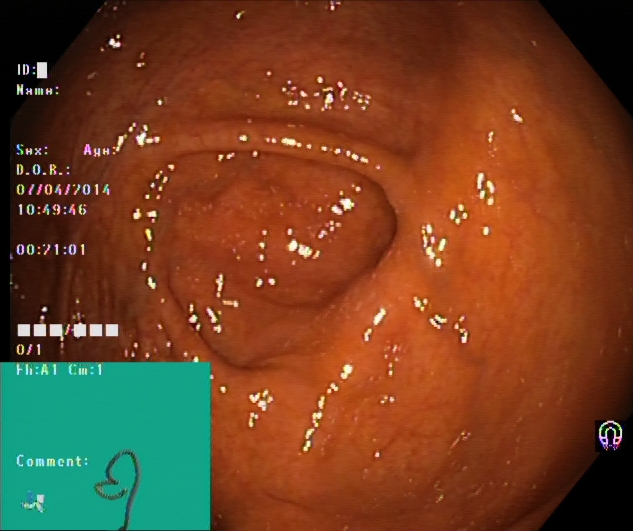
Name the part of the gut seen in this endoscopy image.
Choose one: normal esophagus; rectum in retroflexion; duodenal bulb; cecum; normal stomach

cecum